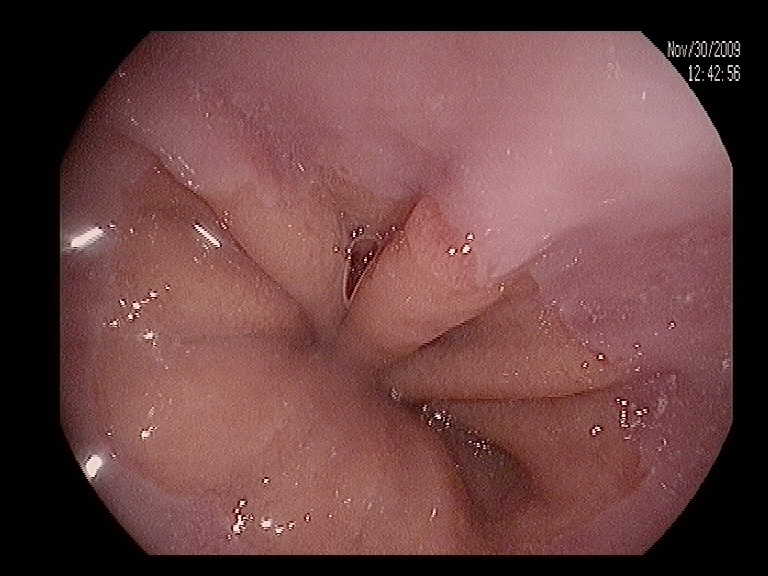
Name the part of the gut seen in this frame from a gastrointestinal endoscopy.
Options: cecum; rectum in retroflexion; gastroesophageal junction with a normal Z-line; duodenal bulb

gastroesophageal junction with a normal Z-line